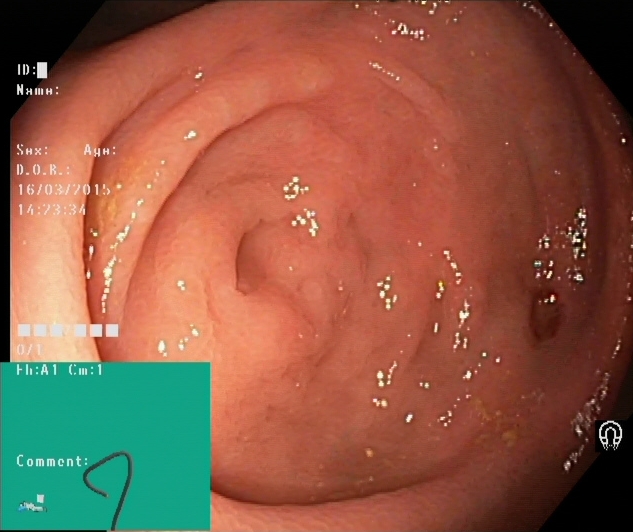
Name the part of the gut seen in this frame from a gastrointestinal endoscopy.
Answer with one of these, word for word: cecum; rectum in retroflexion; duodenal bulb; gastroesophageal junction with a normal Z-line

cecum